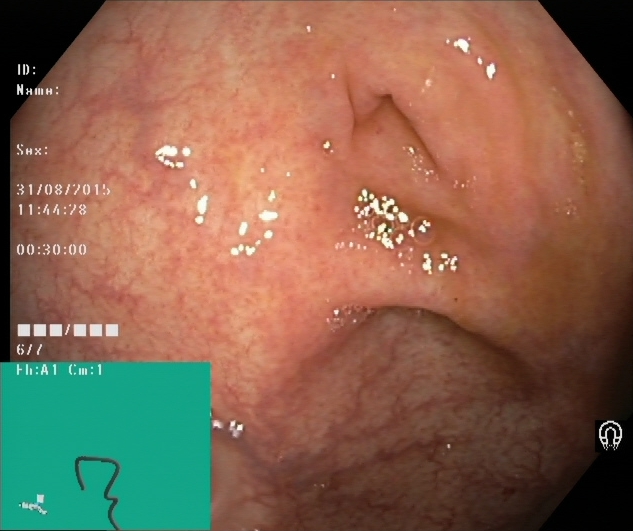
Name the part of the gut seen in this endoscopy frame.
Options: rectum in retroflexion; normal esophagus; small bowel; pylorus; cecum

cecum